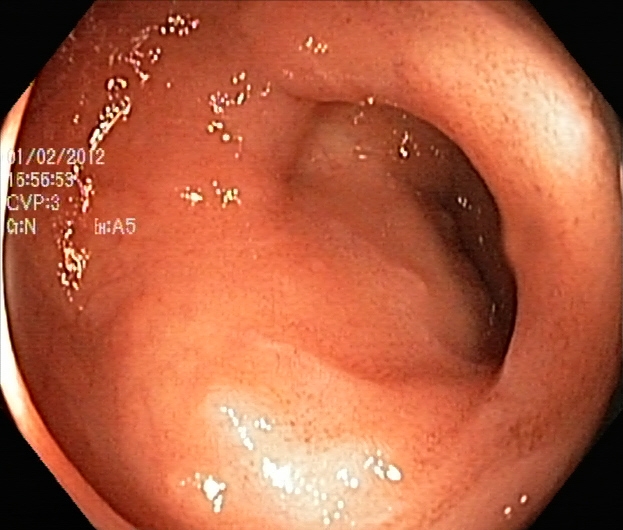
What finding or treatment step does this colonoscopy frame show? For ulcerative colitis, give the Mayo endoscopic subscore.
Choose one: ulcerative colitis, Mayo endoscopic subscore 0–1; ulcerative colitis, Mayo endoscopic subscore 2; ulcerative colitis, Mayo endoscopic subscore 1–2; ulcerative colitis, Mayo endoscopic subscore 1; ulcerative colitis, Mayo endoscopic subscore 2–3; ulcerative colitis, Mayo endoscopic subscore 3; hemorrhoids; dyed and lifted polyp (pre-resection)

ulcerative colitis, Mayo endoscopic subscore 2